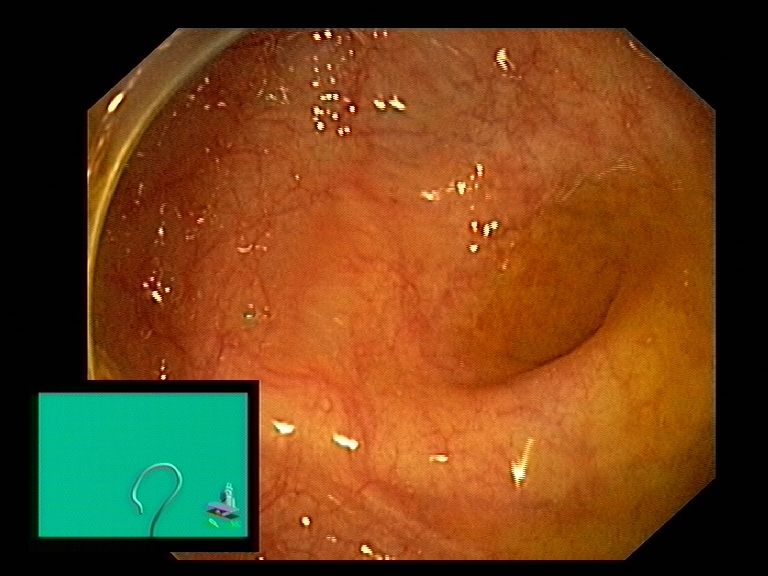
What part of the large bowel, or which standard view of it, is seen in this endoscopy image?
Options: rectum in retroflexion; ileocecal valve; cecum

cecum